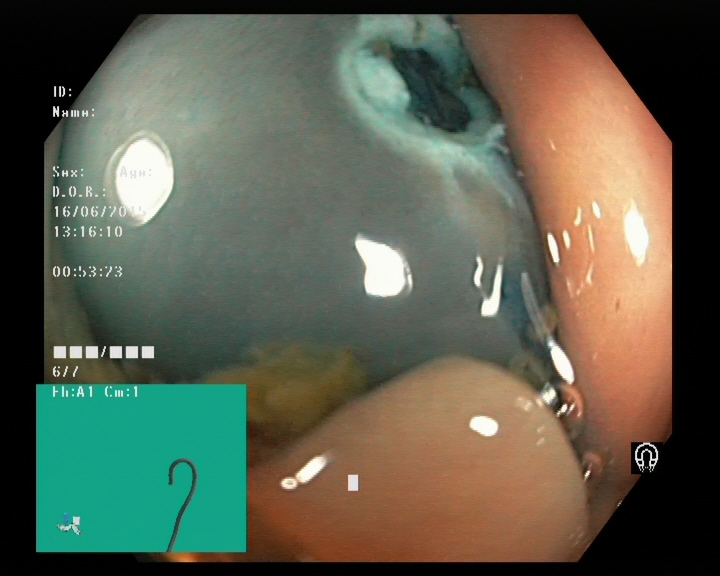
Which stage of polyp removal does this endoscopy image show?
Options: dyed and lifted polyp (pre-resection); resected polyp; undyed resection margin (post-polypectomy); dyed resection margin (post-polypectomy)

dyed resection margin (post-polypectomy)